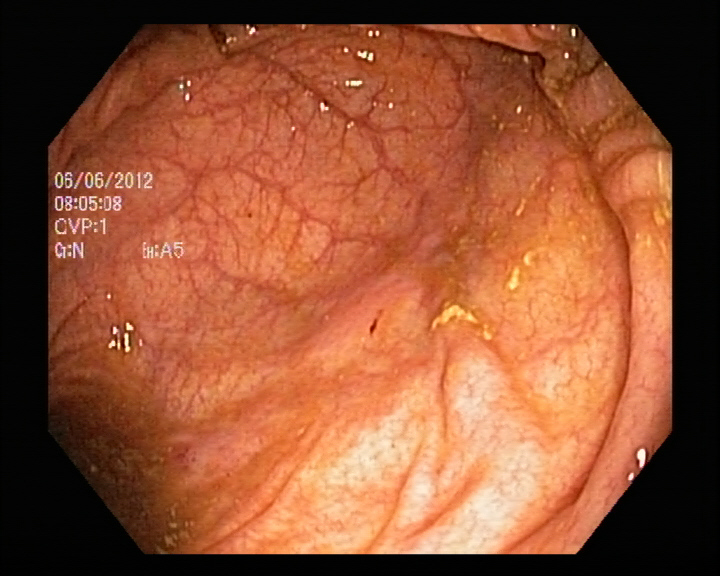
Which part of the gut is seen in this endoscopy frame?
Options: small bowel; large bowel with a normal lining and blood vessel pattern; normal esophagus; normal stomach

large bowel with a normal lining and blood vessel pattern